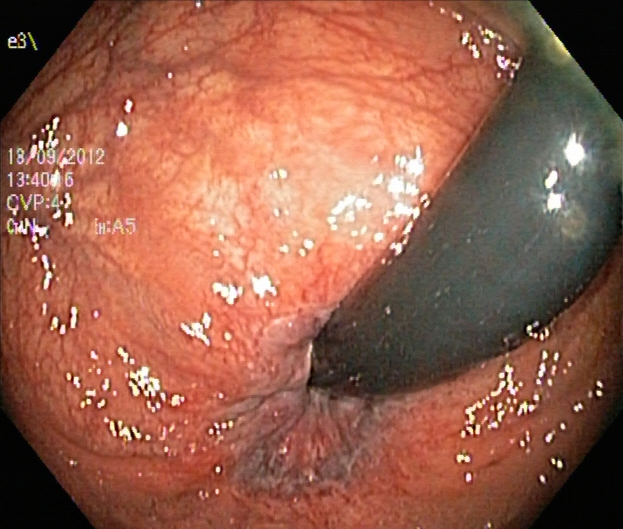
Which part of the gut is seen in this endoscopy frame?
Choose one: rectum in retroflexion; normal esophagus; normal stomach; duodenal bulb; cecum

rectum in retroflexion